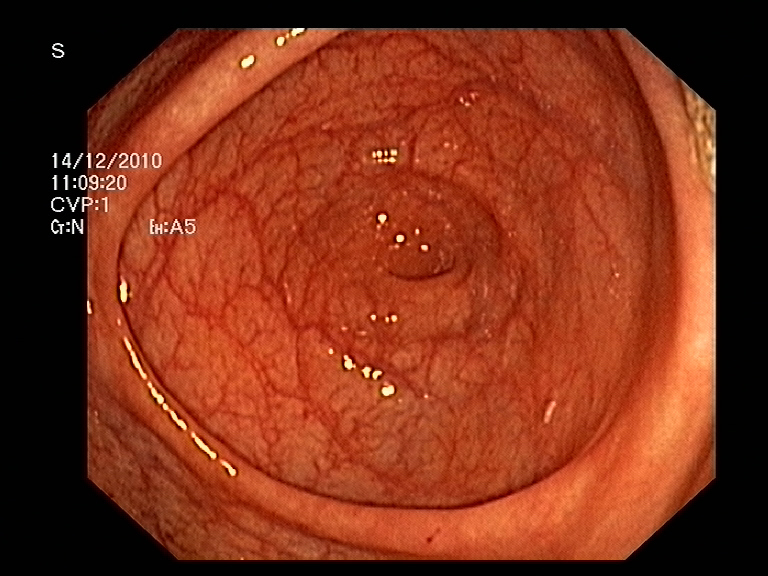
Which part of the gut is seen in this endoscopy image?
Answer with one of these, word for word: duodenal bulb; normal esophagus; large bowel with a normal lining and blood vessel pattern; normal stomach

large bowel with a normal lining and blood vessel pattern